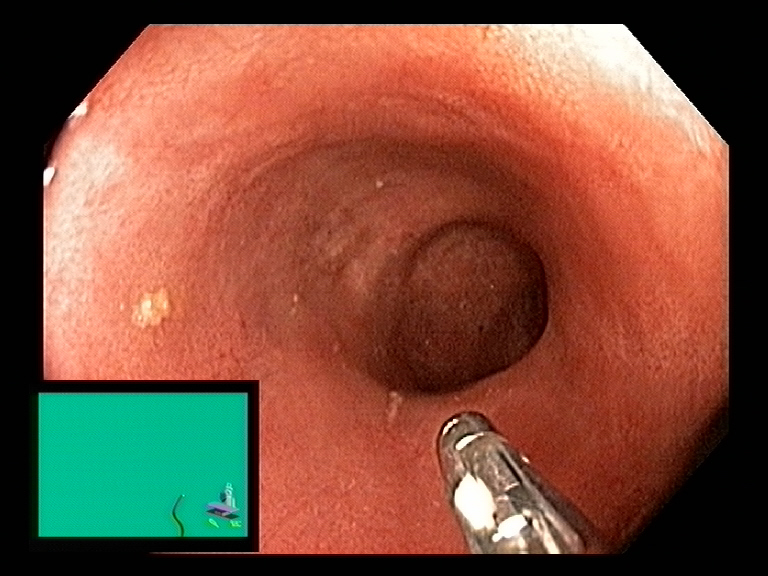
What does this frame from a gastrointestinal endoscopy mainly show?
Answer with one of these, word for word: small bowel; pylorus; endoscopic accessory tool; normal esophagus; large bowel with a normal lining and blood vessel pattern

endoscopic accessory tool